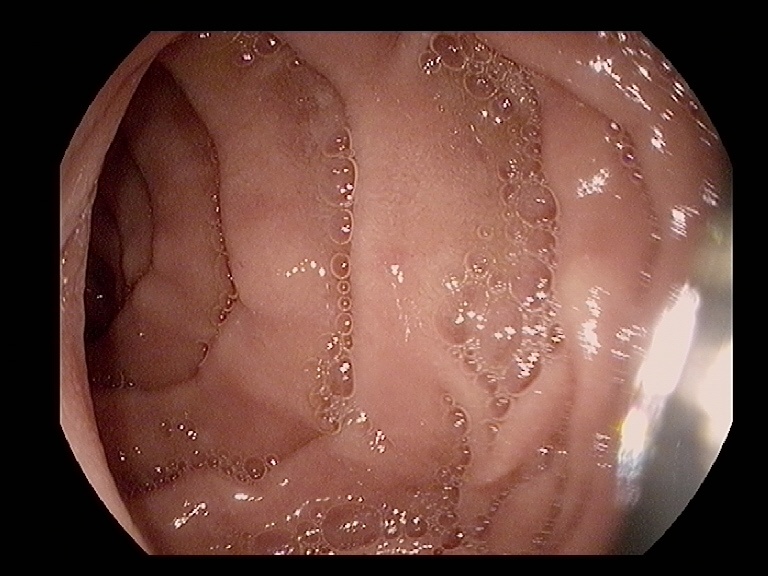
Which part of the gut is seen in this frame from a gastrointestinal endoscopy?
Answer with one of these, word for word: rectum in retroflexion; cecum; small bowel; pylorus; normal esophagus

small bowel